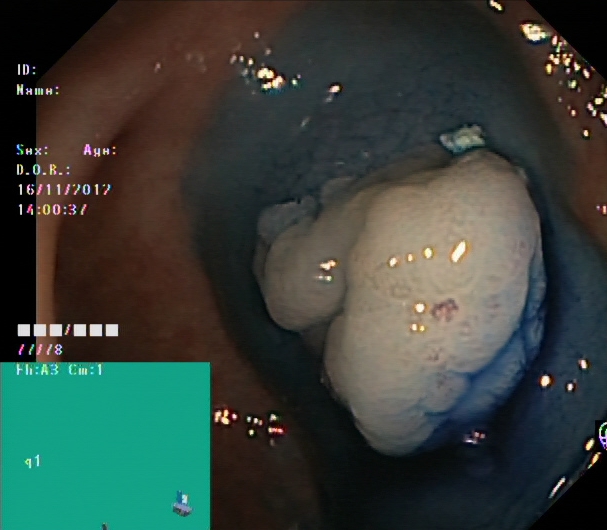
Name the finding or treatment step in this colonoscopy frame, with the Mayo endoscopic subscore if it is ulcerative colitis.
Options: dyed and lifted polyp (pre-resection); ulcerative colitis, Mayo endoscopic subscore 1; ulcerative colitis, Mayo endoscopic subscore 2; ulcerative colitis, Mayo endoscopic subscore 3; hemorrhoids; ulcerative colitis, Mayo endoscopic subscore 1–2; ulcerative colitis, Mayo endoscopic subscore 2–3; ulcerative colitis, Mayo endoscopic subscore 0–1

dyed and lifted polyp (pre-resection)